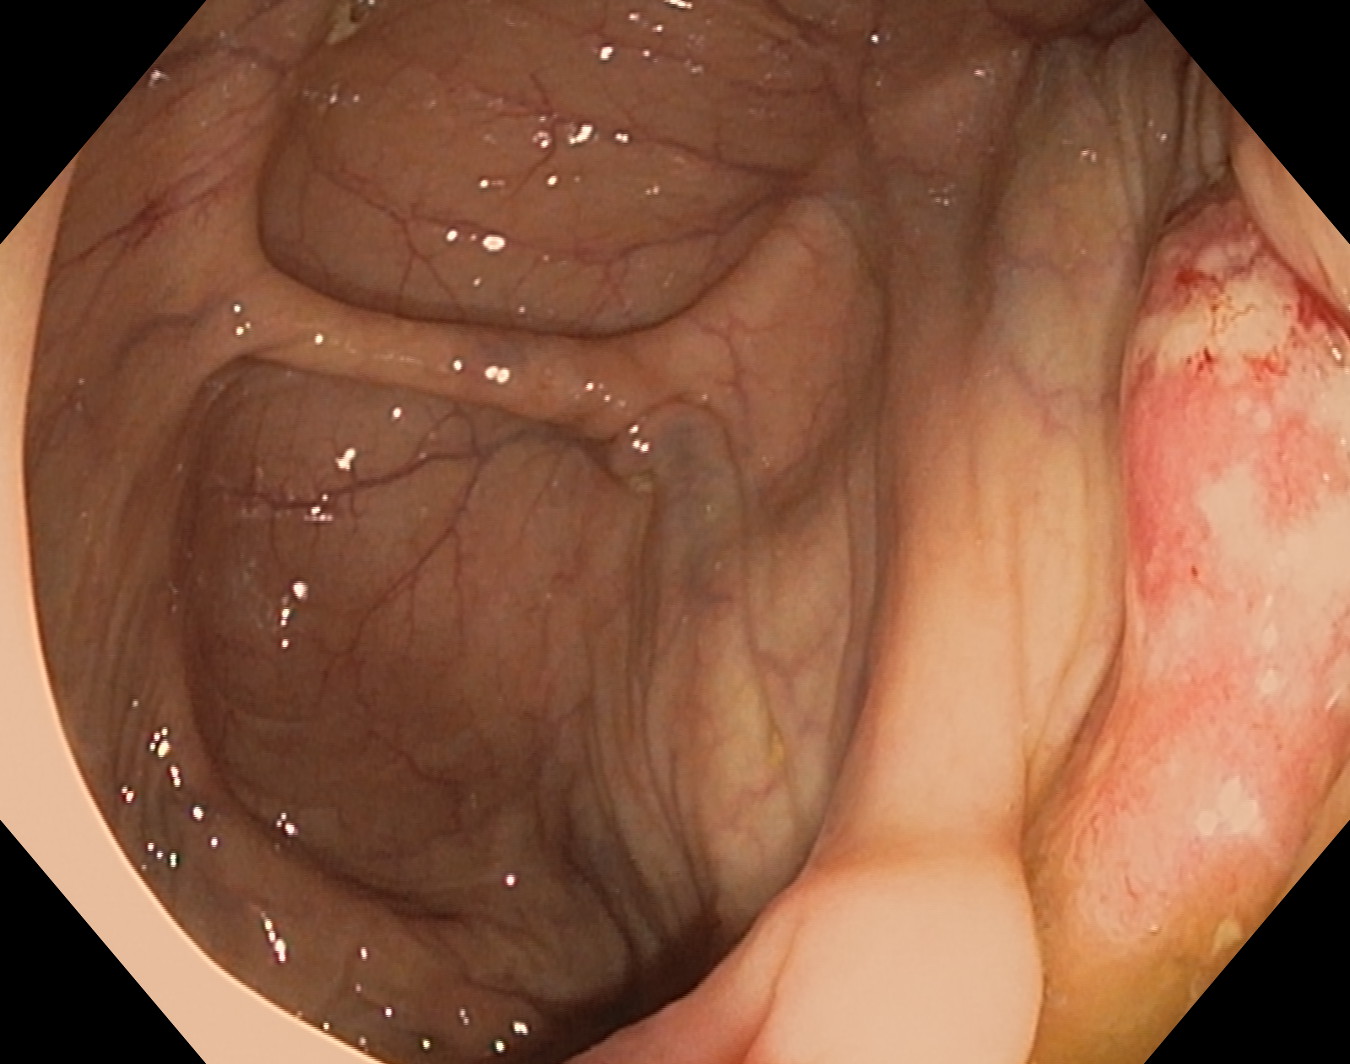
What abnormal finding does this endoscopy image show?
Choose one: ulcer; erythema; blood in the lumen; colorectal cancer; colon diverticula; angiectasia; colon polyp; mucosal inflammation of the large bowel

colorectal cancer